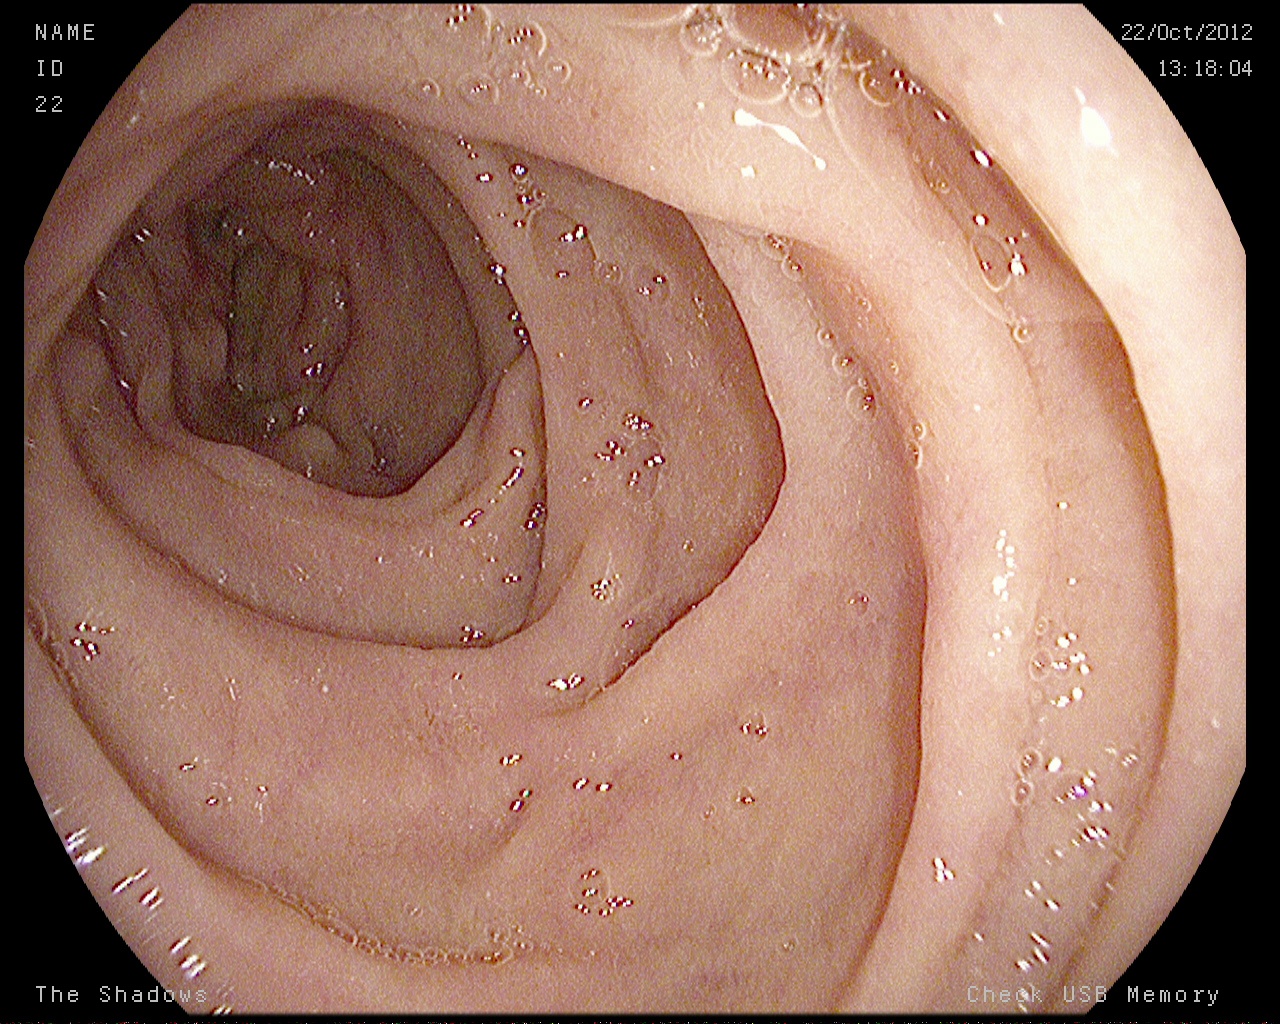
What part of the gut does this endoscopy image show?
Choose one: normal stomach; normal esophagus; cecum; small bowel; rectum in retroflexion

small bowel